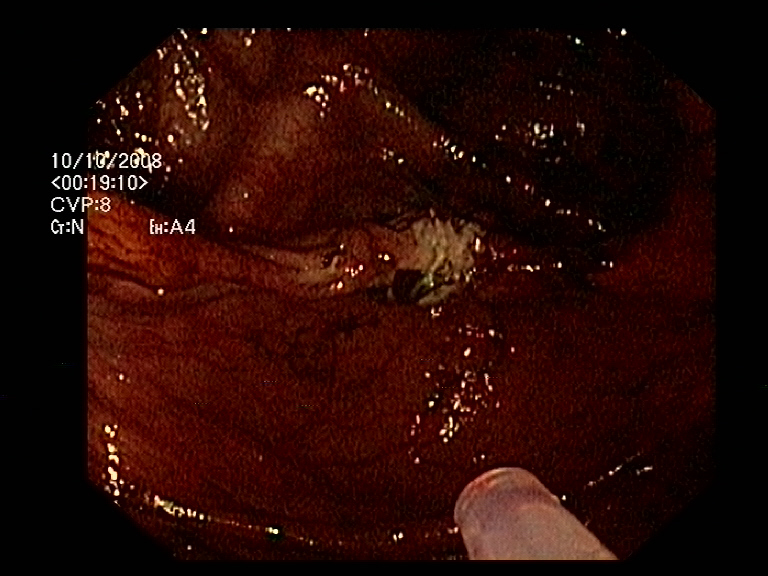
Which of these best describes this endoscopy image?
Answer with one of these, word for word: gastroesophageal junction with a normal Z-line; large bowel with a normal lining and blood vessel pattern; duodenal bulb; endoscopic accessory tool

endoscopic accessory tool